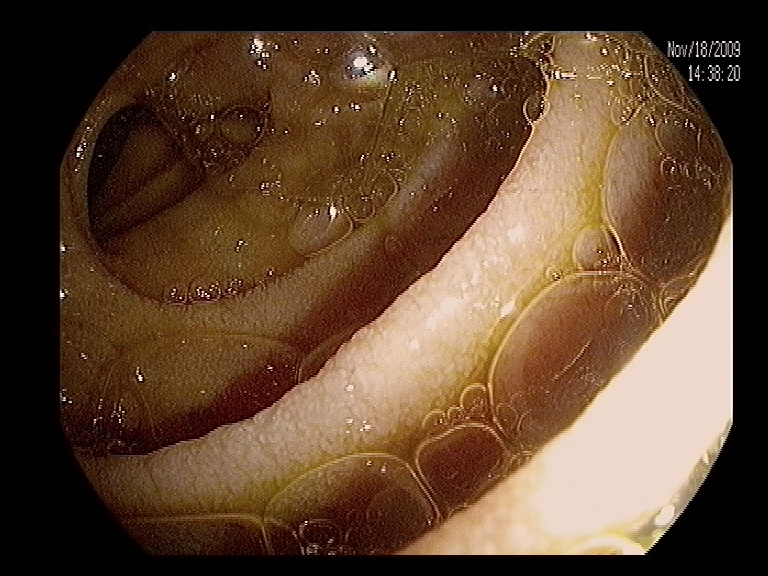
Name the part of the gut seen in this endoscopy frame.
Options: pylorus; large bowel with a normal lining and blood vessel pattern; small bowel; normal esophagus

small bowel